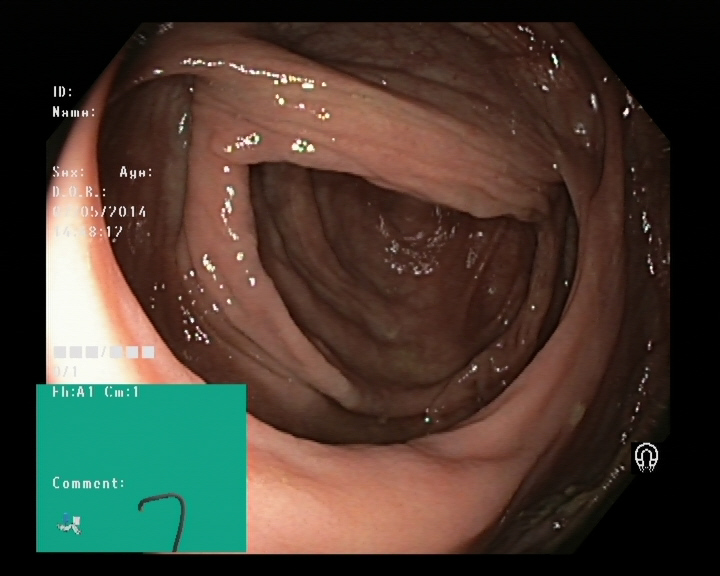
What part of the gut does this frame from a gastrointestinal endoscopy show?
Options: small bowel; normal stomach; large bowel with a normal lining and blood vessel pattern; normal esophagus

large bowel with a normal lining and blood vessel pattern